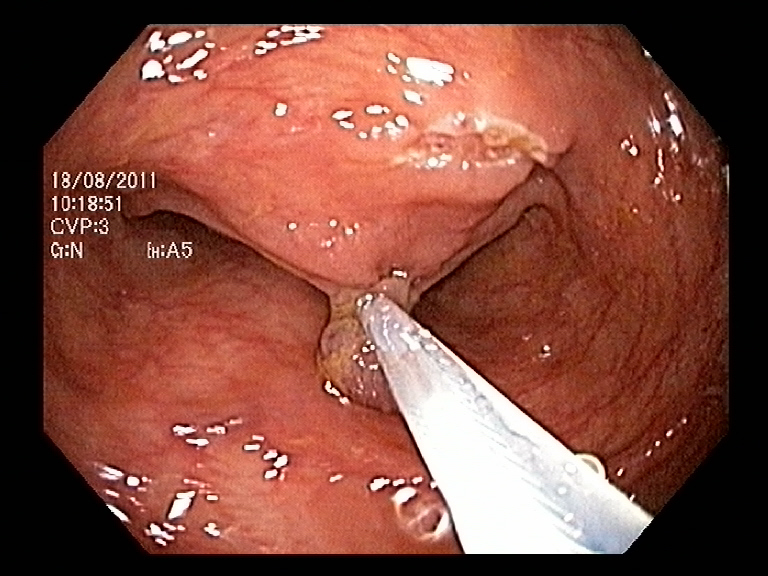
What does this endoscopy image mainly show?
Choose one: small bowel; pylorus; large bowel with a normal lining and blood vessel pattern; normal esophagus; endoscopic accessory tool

endoscopic accessory tool